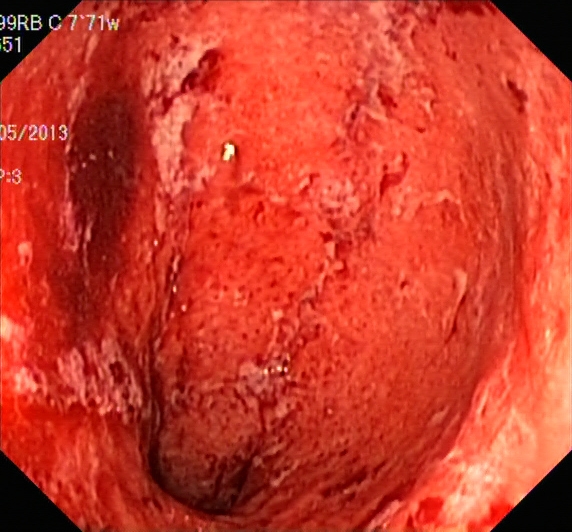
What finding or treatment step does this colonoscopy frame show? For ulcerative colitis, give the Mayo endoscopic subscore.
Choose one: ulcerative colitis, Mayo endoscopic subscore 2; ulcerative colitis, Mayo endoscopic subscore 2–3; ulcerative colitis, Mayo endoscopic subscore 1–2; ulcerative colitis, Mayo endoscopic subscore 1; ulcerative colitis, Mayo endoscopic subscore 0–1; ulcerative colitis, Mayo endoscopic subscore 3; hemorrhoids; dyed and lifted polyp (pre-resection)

ulcerative colitis, Mayo endoscopic subscore 3